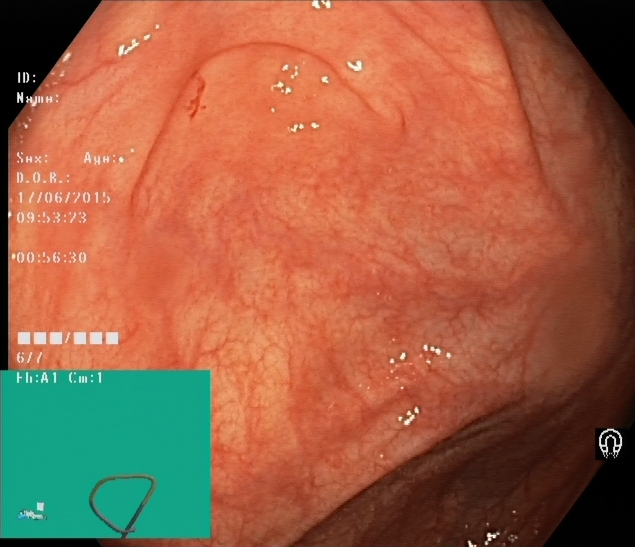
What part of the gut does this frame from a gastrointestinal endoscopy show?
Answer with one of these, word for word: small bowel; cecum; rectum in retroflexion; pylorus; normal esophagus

cecum